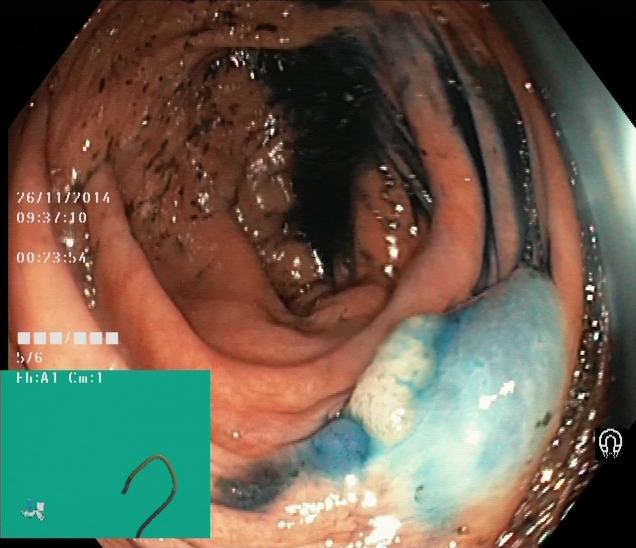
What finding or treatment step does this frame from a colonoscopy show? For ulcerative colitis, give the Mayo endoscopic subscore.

dyed and lifted polyp (pre-resection)